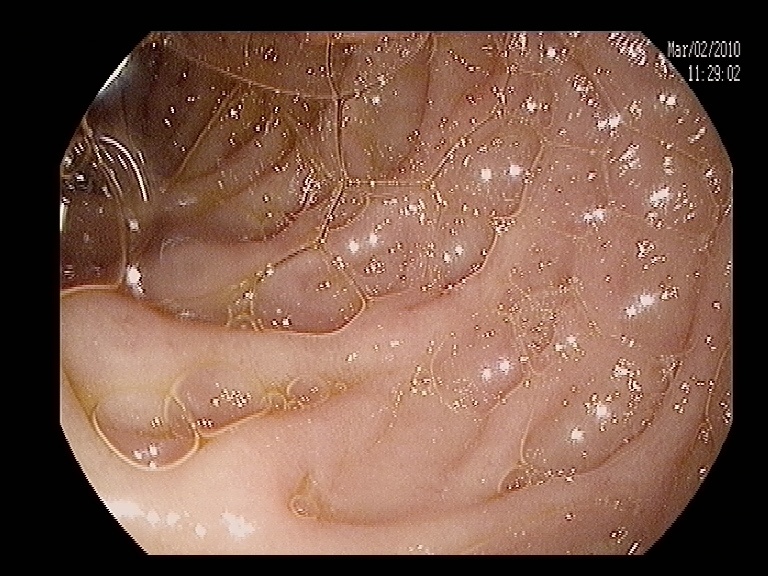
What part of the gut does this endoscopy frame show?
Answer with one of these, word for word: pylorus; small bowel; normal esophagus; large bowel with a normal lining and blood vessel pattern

small bowel